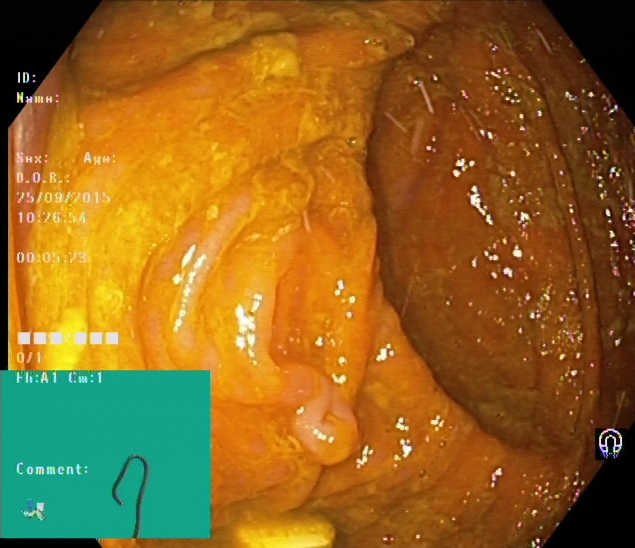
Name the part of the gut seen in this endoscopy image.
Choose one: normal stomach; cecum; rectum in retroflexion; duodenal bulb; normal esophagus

cecum